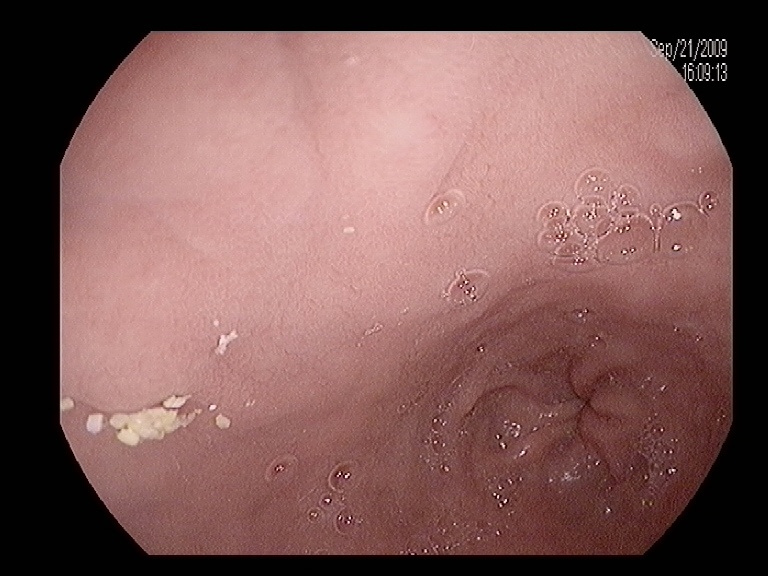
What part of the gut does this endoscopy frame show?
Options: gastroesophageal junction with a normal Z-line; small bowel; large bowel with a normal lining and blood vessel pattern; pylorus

pylorus